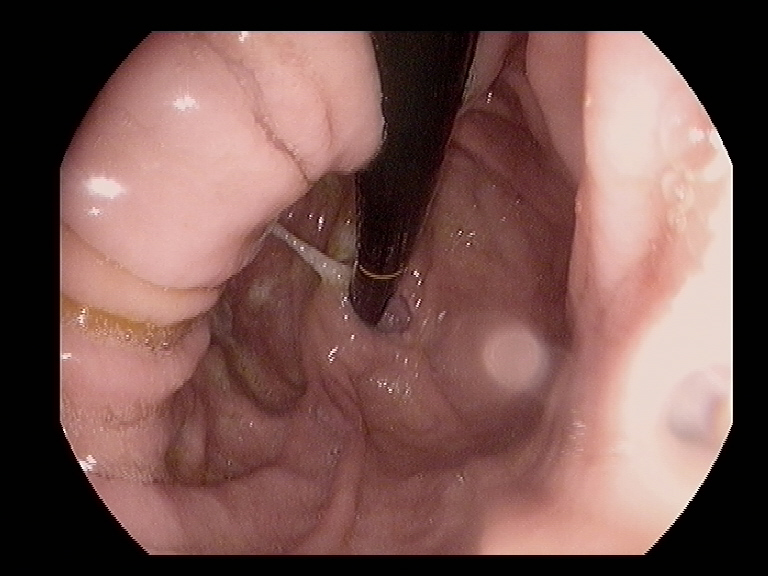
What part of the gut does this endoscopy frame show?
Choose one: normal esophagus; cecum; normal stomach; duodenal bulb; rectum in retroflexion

normal stomach